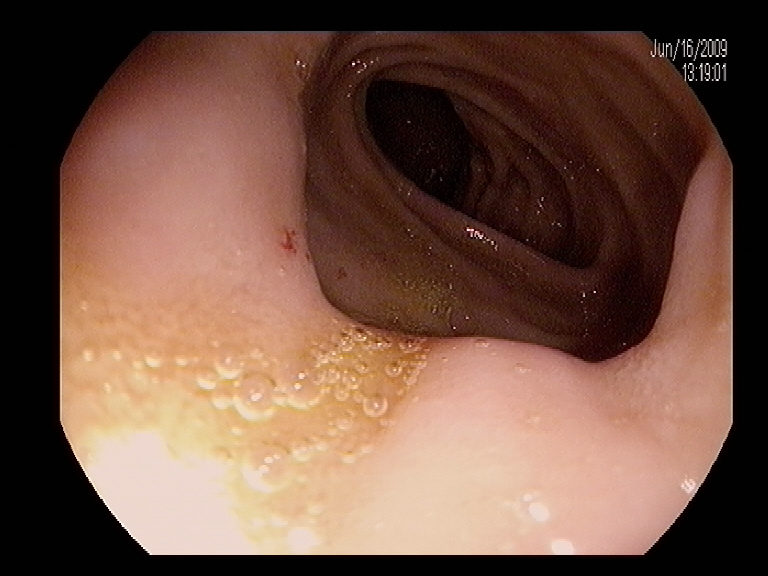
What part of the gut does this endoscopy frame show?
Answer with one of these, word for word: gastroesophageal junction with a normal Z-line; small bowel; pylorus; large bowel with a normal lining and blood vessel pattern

small bowel